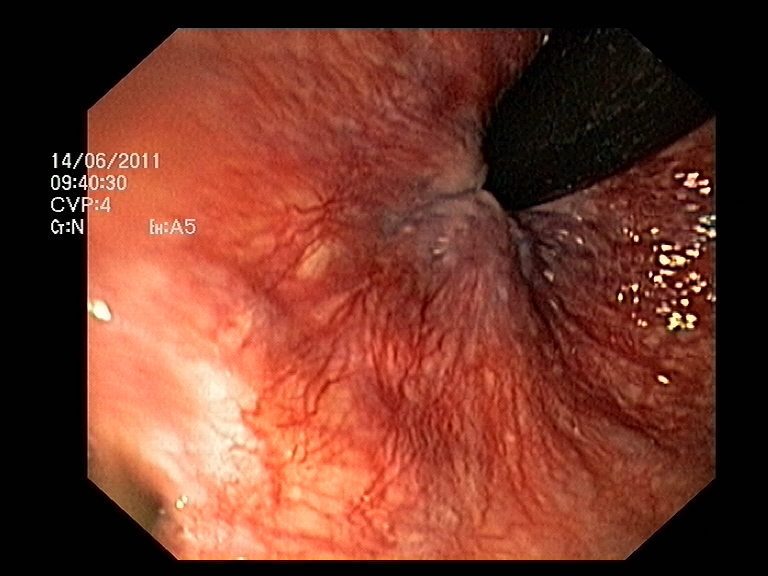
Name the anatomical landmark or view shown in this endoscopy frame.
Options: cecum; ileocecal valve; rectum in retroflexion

rectum in retroflexion